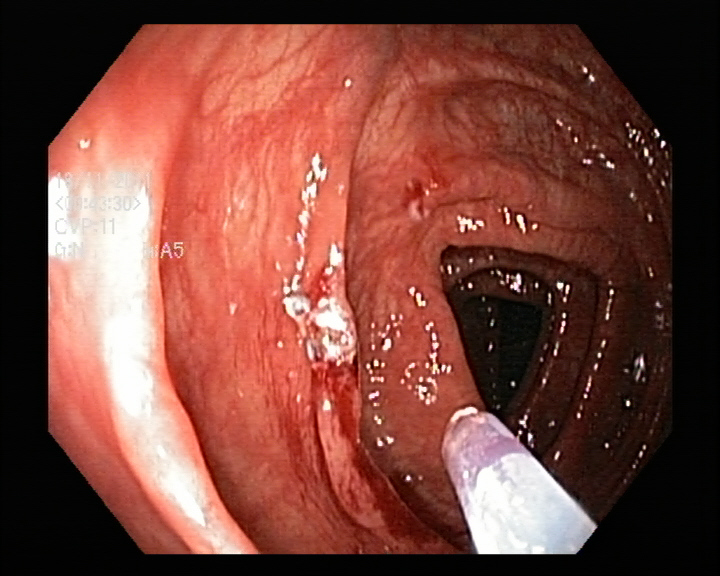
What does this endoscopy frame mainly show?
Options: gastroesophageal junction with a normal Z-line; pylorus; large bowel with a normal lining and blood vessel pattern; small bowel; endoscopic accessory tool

endoscopic accessory tool